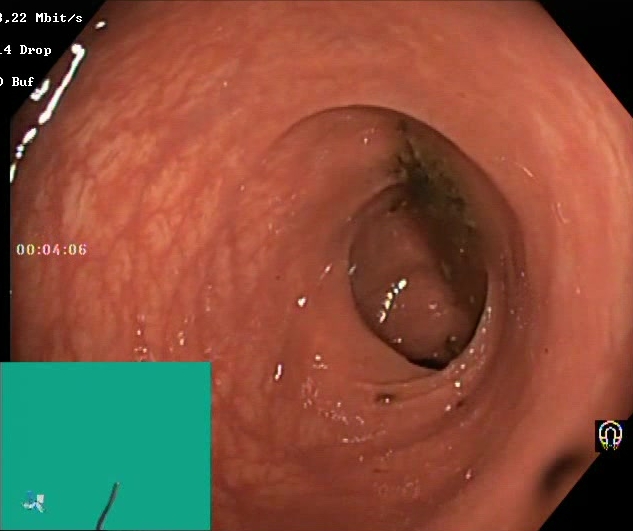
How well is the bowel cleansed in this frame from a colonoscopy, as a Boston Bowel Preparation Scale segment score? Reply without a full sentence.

Boston Bowel Preparation Scale score 0–1 (inadequate preparation)